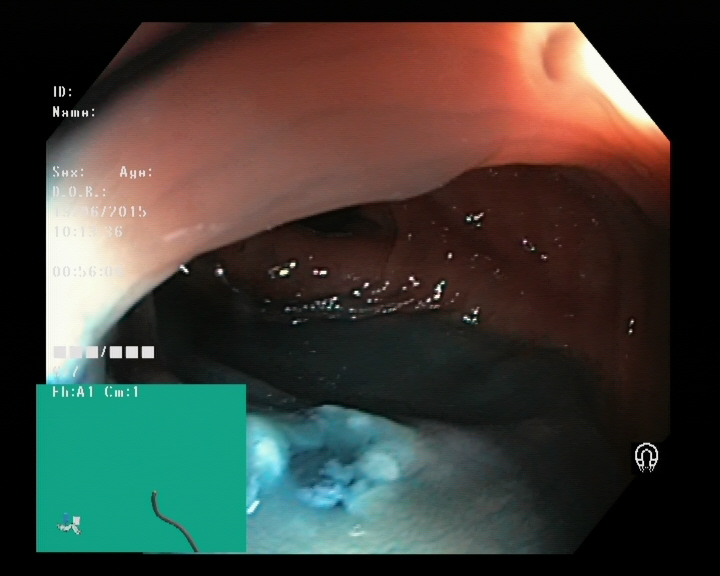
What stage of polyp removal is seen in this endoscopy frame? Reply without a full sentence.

dyed resection margin (post-polypectomy)